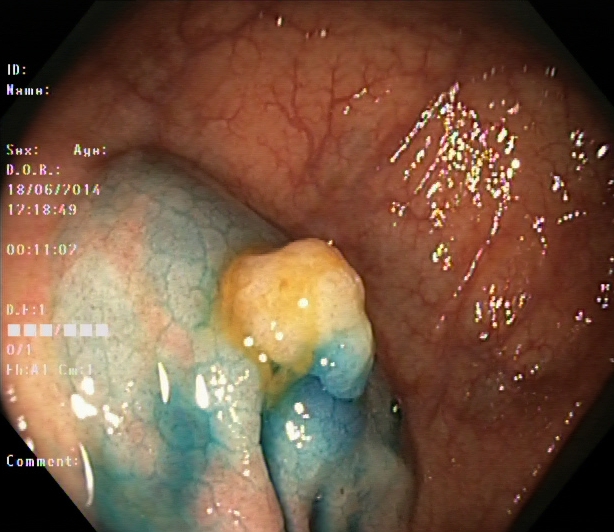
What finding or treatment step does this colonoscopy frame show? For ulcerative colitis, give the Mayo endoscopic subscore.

dyed and lifted polyp (pre-resection)